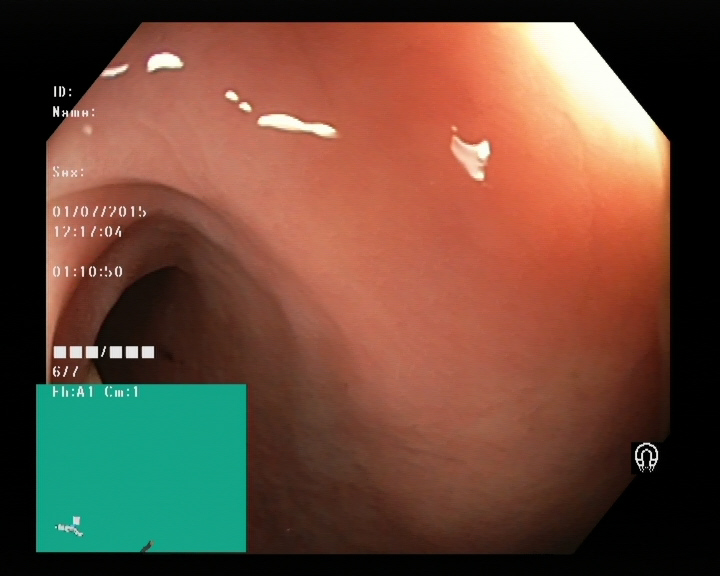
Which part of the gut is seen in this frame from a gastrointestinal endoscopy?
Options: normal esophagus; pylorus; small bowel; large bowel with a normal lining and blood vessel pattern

large bowel with a normal lining and blood vessel pattern